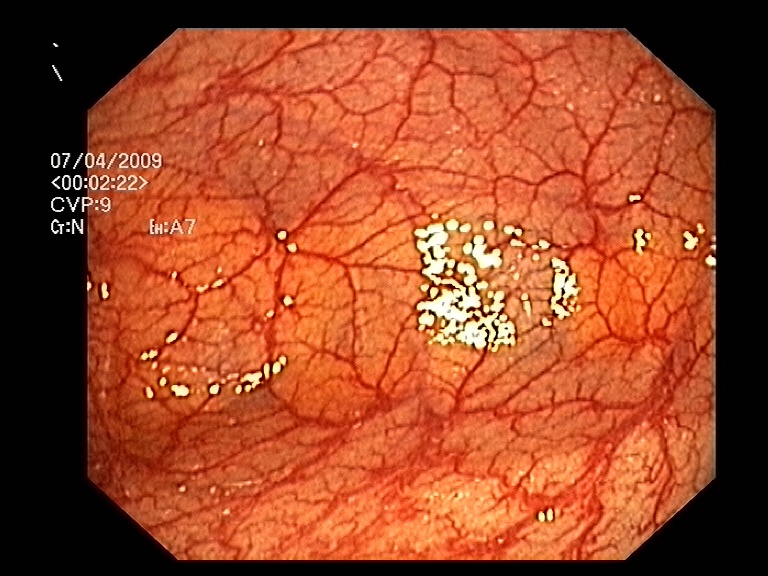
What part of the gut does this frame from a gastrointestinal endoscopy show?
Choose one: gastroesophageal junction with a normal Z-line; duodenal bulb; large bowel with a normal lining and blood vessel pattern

large bowel with a normal lining and blood vessel pattern